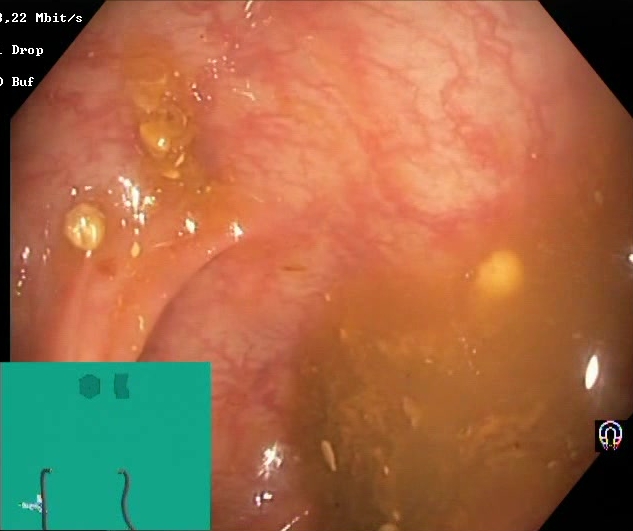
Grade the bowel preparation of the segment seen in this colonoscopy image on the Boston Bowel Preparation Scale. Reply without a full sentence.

Boston Bowel Preparation Scale score 0–1 (inadequate preparation)